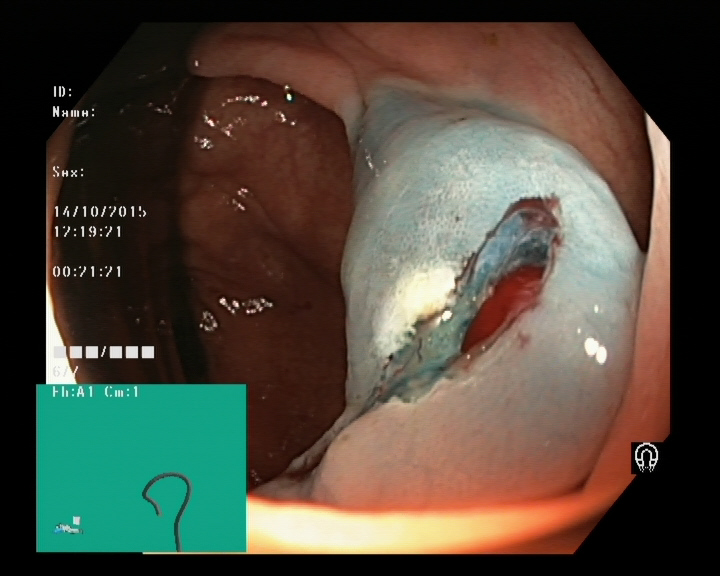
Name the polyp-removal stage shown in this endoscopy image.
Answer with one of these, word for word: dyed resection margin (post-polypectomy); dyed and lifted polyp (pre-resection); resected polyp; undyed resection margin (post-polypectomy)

dyed resection margin (post-polypectomy)